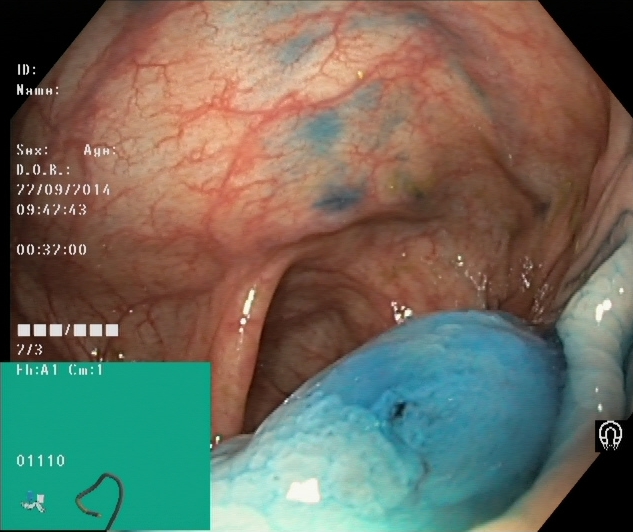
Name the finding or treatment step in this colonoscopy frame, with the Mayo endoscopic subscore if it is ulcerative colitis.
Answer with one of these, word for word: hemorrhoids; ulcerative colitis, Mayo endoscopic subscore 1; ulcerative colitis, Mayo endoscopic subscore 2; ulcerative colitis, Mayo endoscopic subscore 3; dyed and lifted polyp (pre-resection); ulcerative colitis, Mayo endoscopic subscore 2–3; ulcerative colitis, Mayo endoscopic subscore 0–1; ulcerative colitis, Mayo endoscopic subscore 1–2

dyed and lifted polyp (pre-resection)